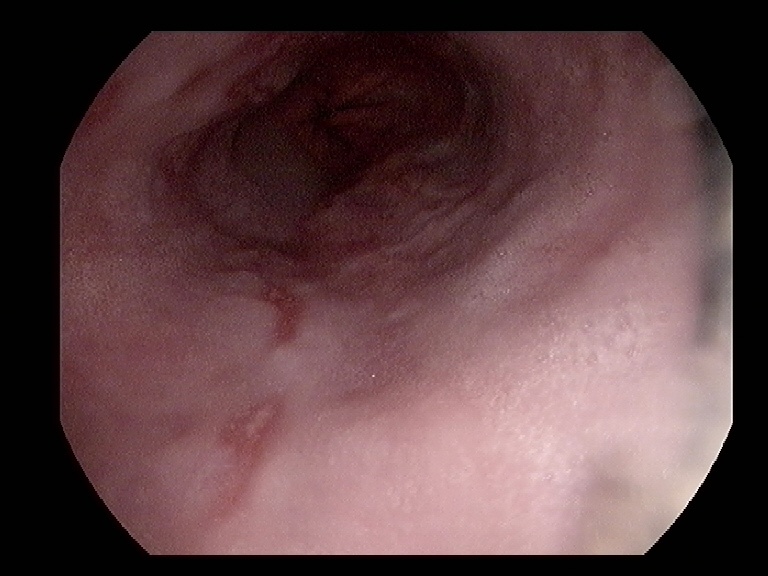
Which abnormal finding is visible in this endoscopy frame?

esophagitis